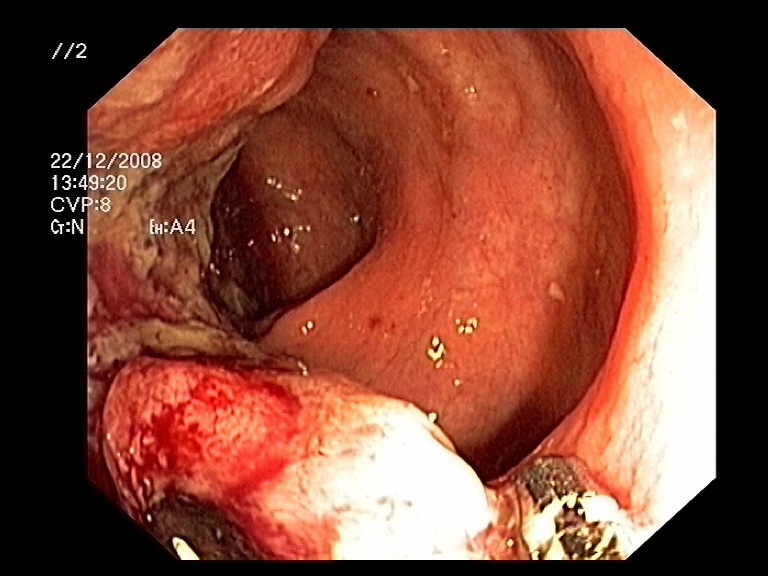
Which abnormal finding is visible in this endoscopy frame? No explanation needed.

colorectal cancer